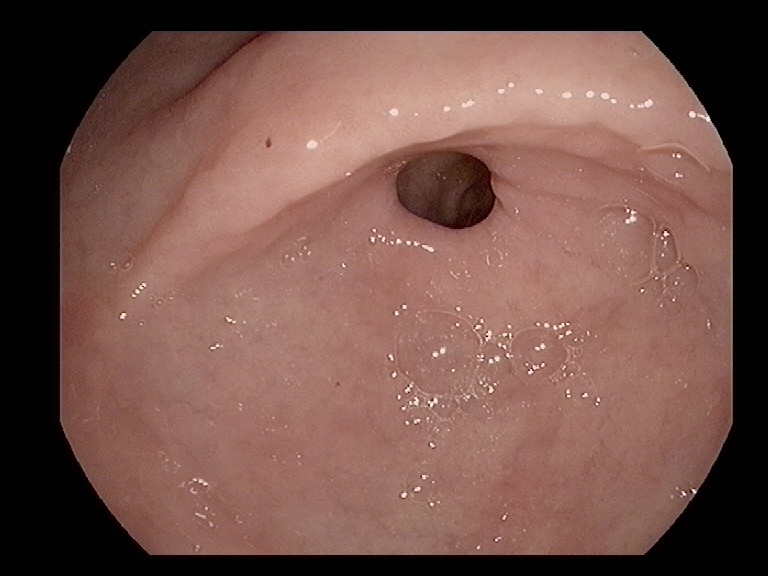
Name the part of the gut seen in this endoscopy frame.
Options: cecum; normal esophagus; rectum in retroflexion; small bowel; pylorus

pylorus